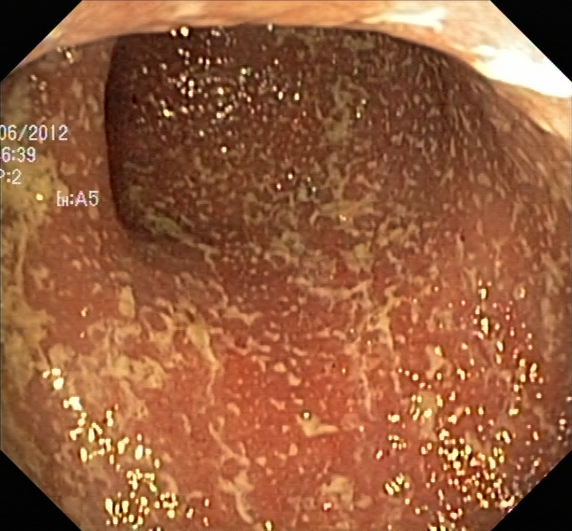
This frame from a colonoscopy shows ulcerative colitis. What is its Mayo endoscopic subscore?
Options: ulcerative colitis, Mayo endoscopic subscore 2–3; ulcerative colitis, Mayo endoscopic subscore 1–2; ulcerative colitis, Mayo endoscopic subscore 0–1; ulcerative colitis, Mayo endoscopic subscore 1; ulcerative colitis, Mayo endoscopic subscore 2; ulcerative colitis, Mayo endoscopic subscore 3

ulcerative colitis, Mayo endoscopic subscore 2